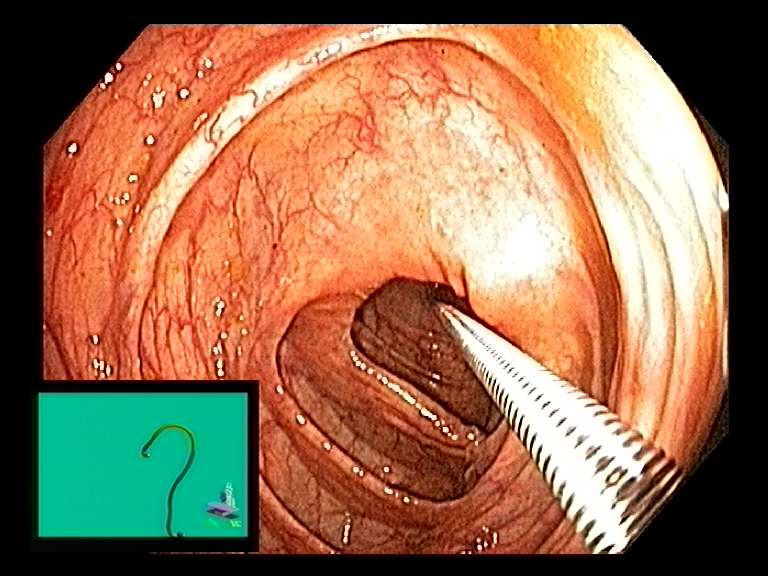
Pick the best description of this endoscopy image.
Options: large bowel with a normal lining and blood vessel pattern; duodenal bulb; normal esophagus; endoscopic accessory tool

endoscopic accessory tool